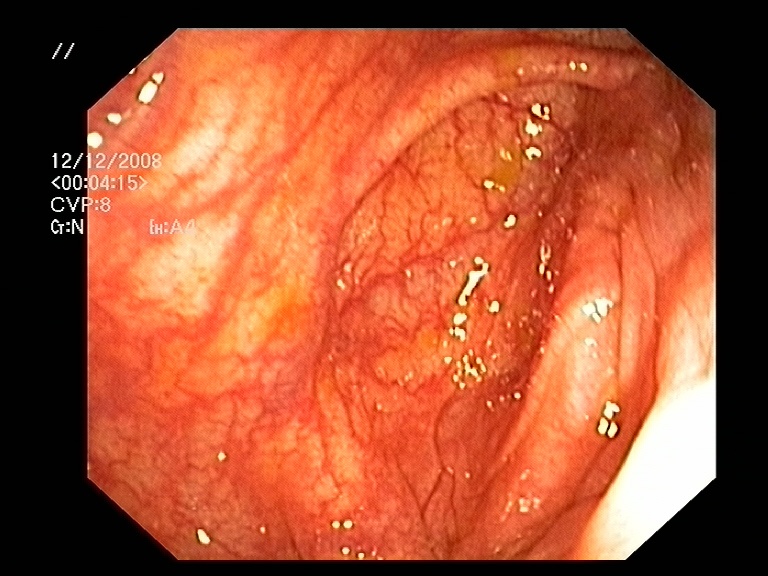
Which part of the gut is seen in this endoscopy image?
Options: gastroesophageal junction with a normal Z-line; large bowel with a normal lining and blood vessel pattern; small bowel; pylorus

large bowel with a normal lining and blood vessel pattern